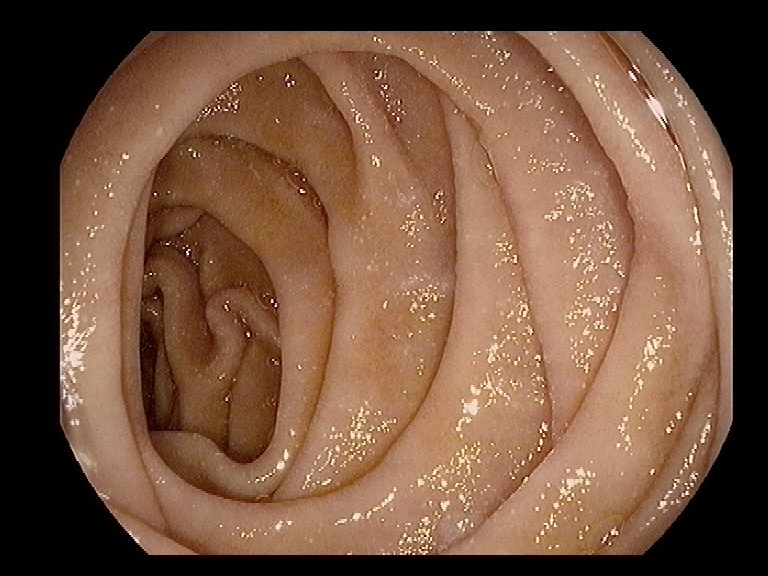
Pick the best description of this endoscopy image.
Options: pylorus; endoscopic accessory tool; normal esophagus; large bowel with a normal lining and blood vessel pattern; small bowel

small bowel